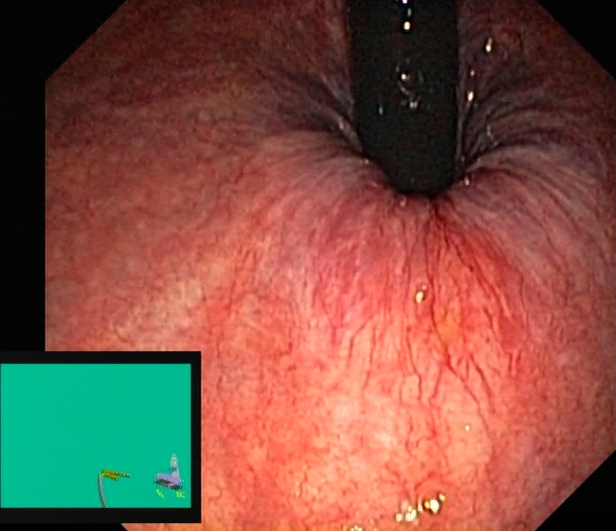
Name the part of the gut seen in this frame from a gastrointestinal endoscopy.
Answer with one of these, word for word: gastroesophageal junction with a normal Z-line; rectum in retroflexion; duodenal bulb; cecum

rectum in retroflexion